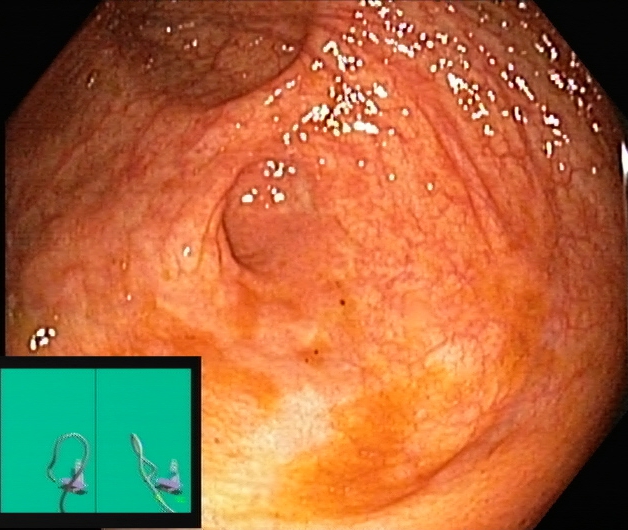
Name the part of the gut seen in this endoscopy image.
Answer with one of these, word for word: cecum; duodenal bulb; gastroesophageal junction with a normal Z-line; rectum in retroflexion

cecum